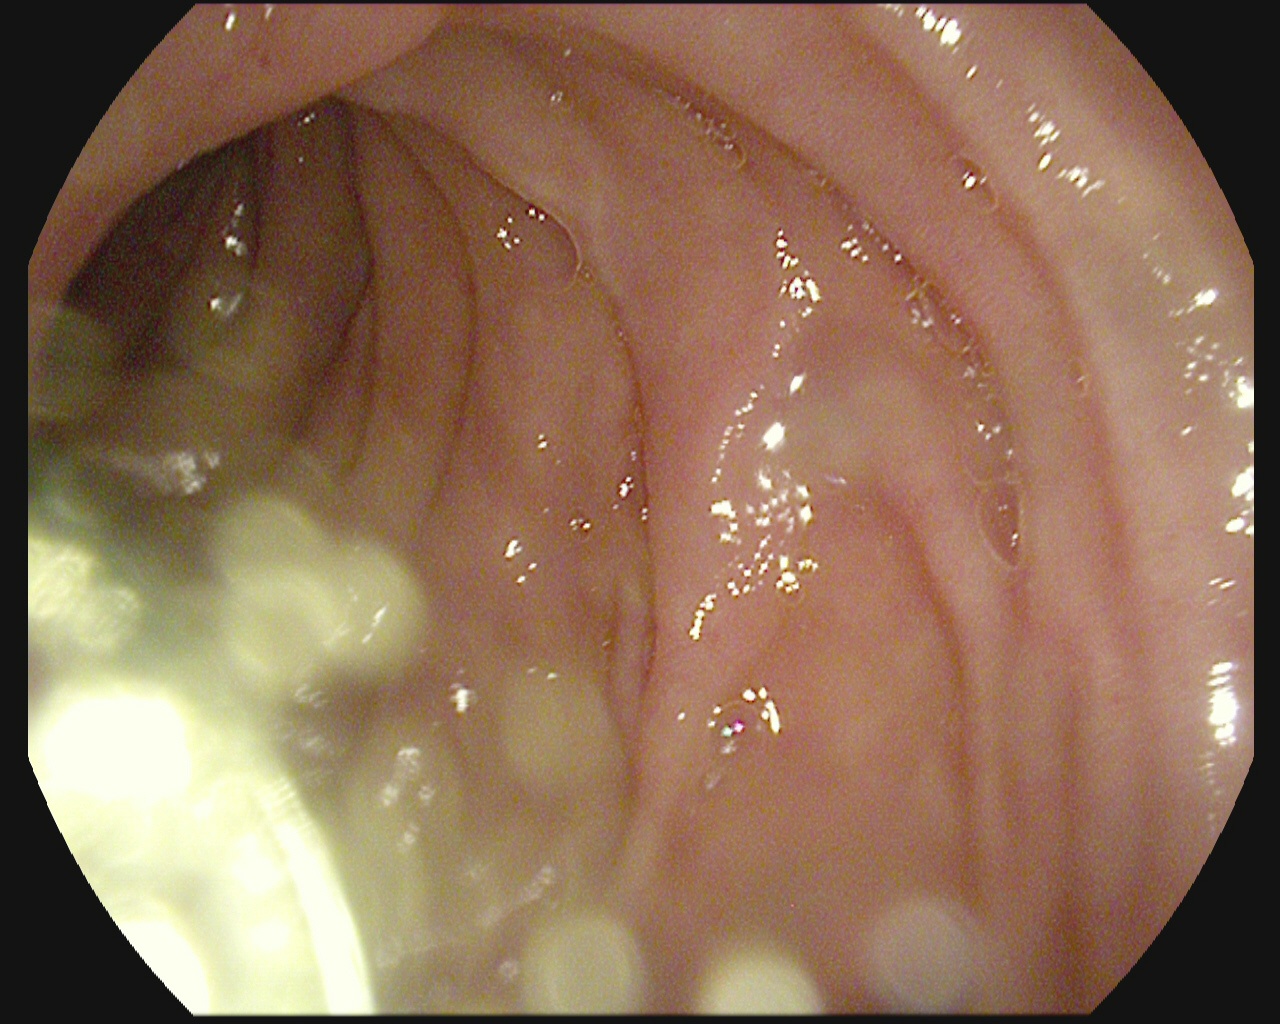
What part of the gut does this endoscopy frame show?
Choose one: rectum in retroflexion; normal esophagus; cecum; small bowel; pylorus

small bowel